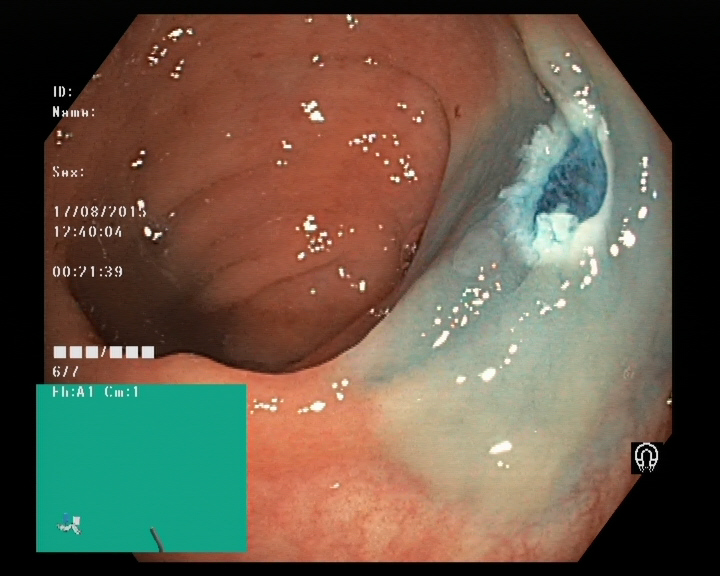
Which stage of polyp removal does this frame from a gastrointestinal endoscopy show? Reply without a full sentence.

dyed resection margin (post-polypectomy)